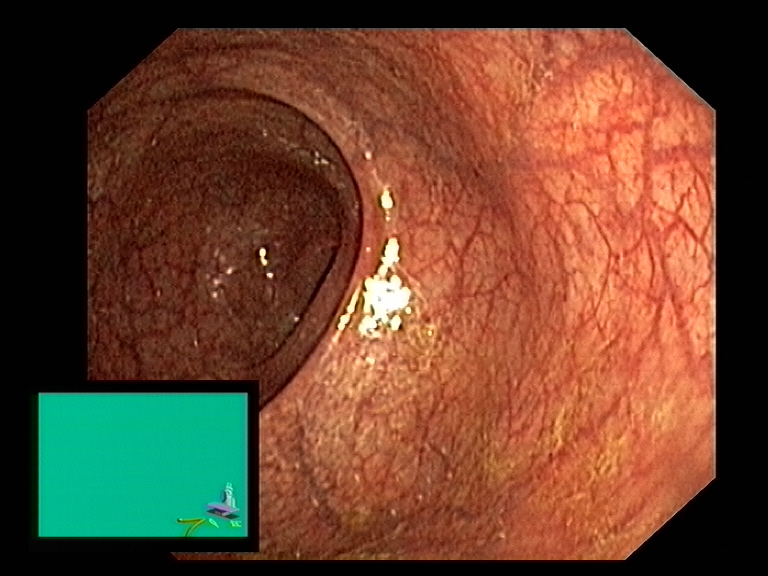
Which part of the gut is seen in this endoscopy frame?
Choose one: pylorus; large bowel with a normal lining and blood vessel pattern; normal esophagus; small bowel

large bowel with a normal lining and blood vessel pattern